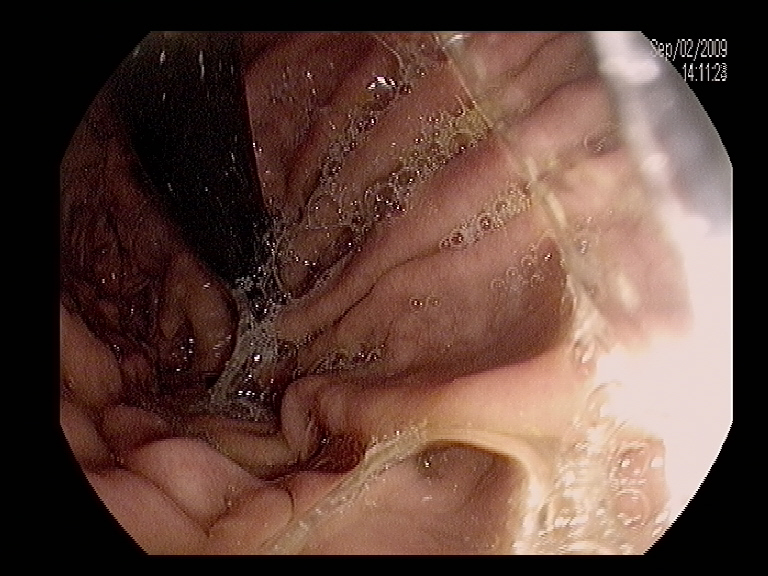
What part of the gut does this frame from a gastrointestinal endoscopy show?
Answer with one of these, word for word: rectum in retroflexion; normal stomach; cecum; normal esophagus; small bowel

normal stomach